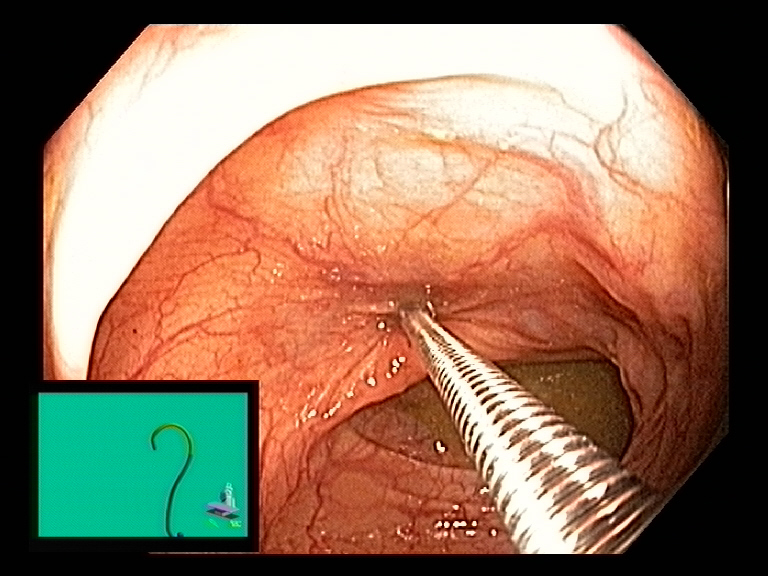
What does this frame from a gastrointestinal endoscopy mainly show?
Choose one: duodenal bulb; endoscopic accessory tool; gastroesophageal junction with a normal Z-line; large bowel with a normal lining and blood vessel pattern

endoscopic accessory tool